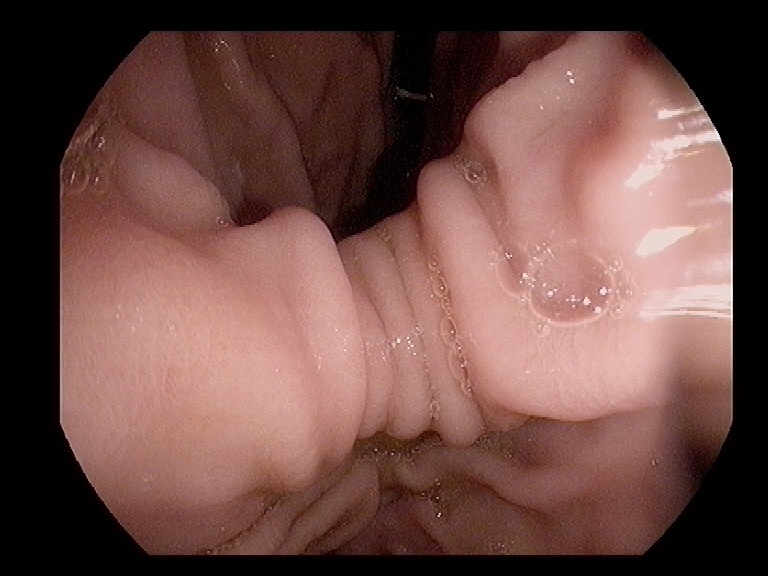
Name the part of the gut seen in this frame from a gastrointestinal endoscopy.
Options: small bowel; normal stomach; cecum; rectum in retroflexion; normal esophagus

normal stomach